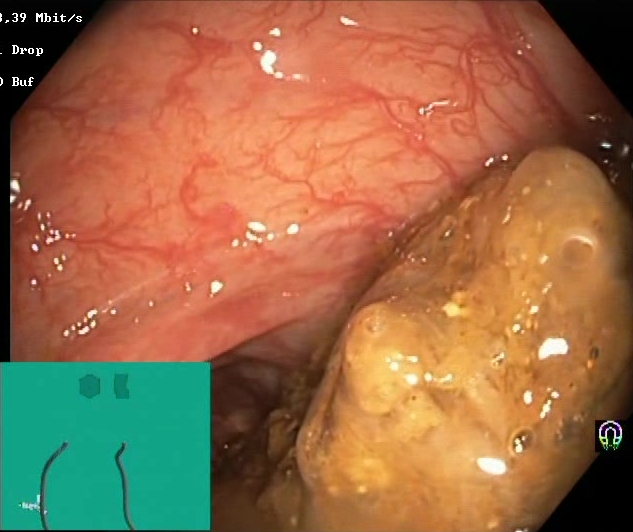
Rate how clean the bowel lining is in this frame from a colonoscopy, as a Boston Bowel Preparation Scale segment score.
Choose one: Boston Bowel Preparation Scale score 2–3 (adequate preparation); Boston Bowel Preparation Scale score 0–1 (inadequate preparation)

Boston Bowel Preparation Scale score 0–1 (inadequate preparation)